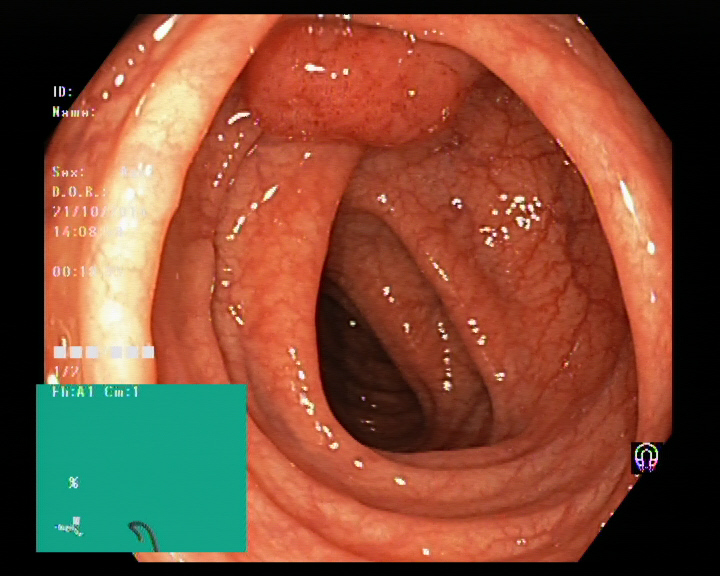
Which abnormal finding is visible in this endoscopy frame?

colon polyp